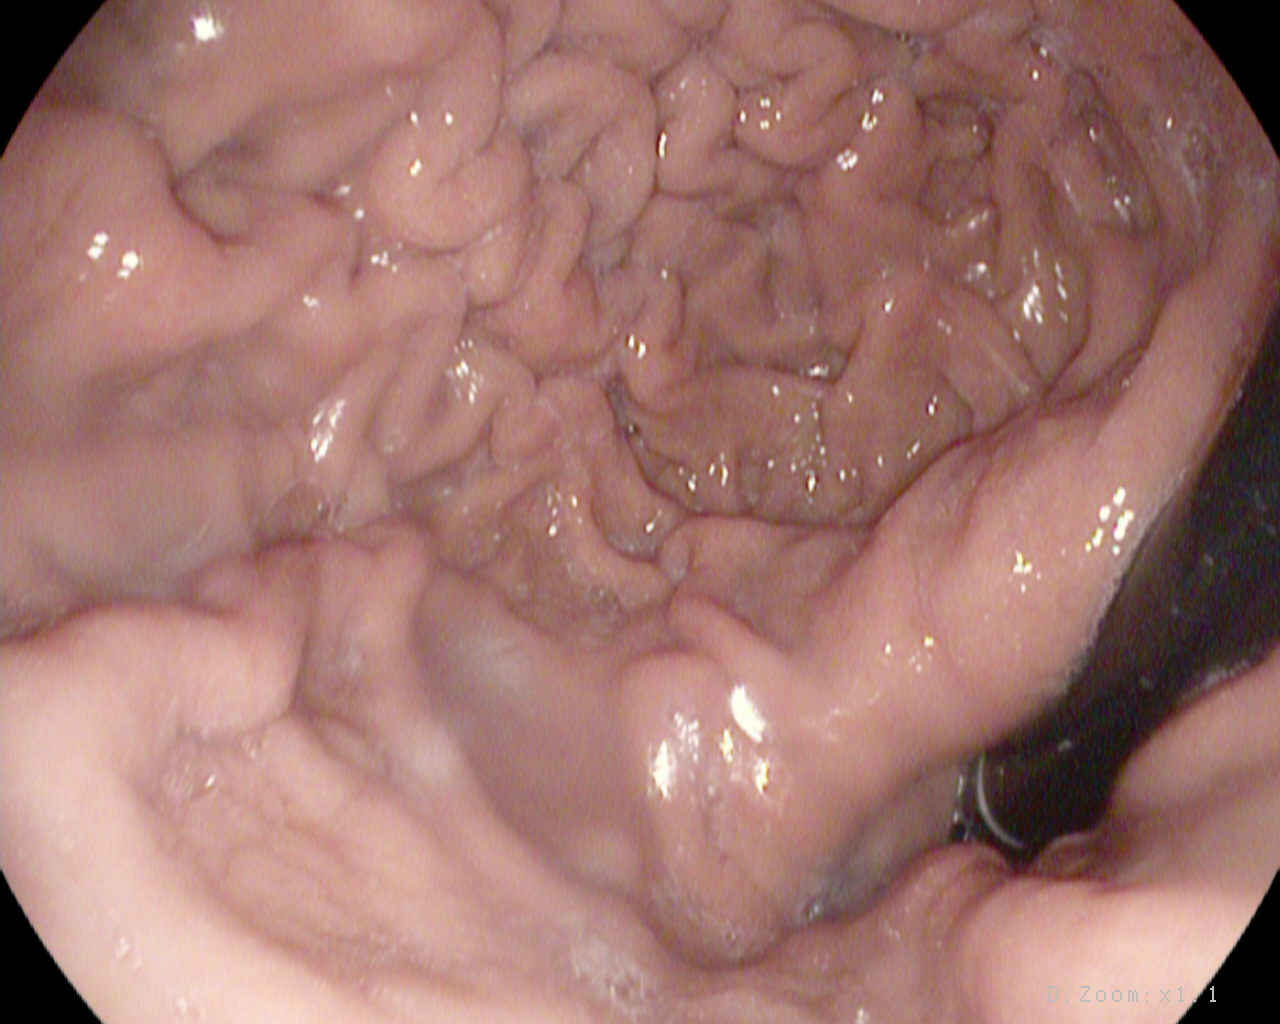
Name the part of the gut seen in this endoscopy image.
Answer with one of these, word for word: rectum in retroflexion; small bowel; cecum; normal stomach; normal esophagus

normal stomach